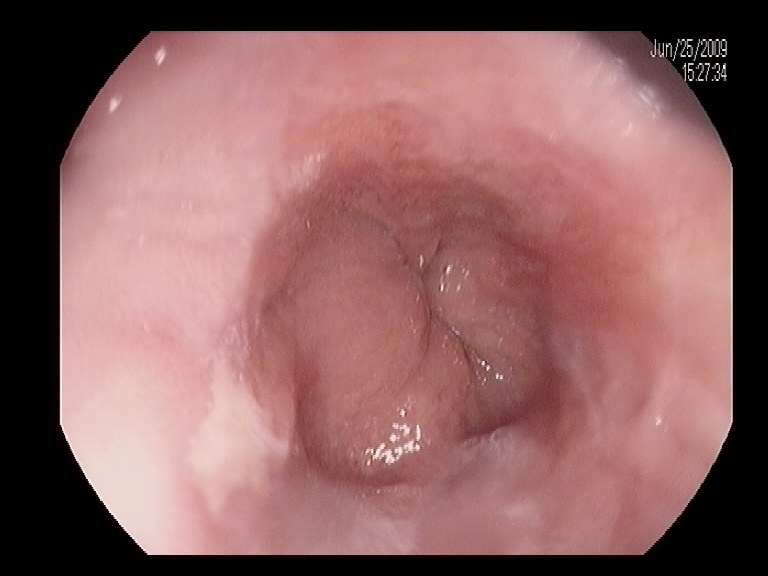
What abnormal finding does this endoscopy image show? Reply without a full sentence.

Barrett's esophagus